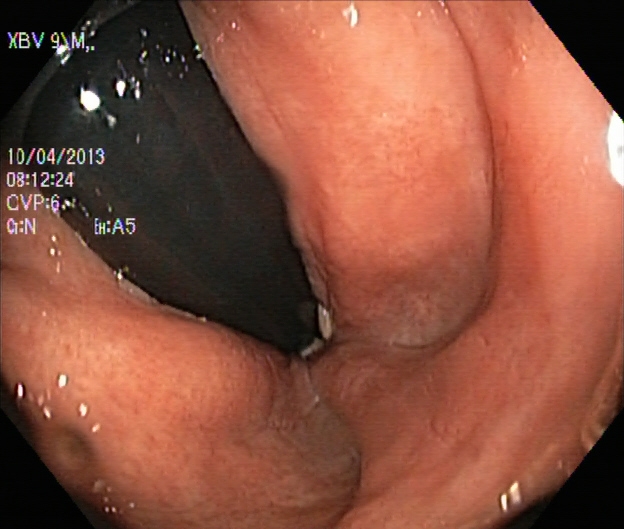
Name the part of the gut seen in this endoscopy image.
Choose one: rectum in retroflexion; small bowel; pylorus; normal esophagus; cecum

rectum in retroflexion